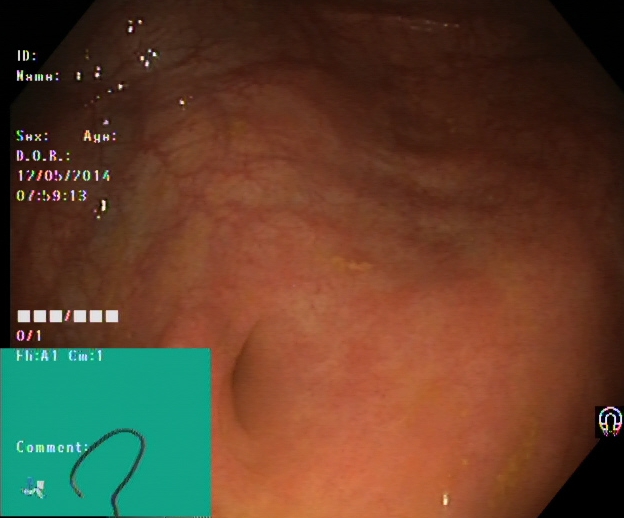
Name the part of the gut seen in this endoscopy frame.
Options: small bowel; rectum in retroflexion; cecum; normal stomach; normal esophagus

cecum